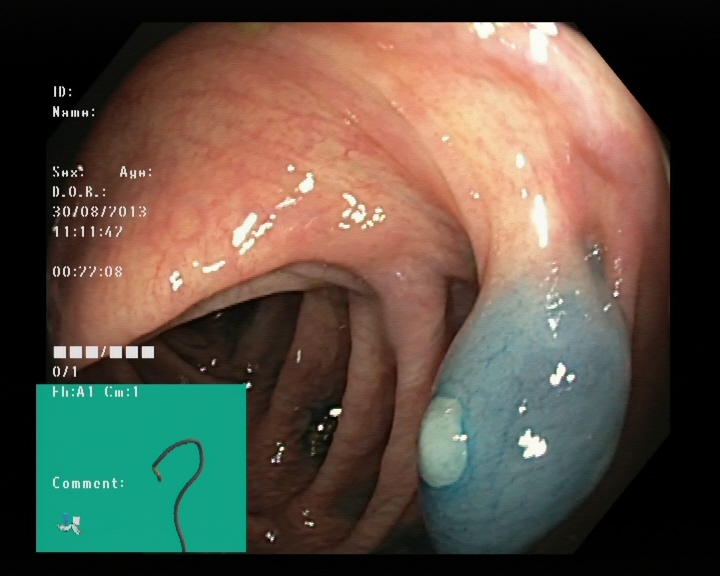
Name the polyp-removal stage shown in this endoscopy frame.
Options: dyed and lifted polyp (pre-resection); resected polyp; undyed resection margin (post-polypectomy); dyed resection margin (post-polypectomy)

dyed and lifted polyp (pre-resection)